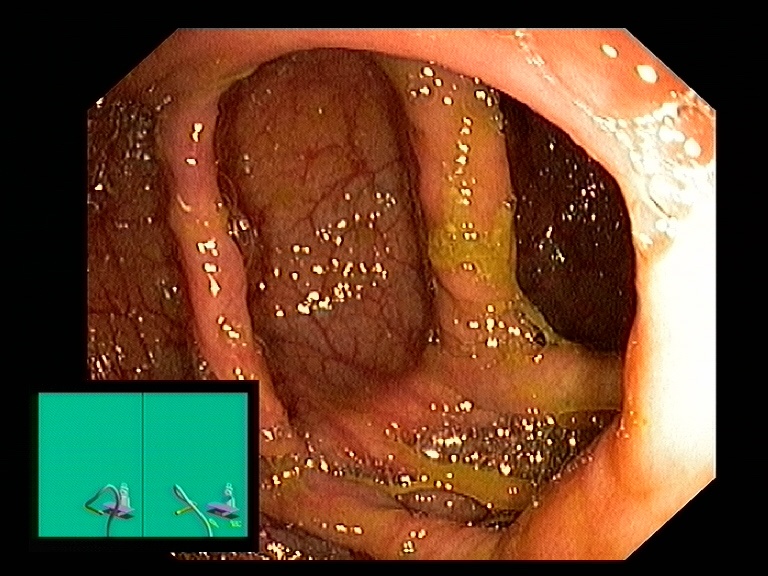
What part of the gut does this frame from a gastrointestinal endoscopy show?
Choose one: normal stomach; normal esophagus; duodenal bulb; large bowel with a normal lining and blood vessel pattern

large bowel with a normal lining and blood vessel pattern